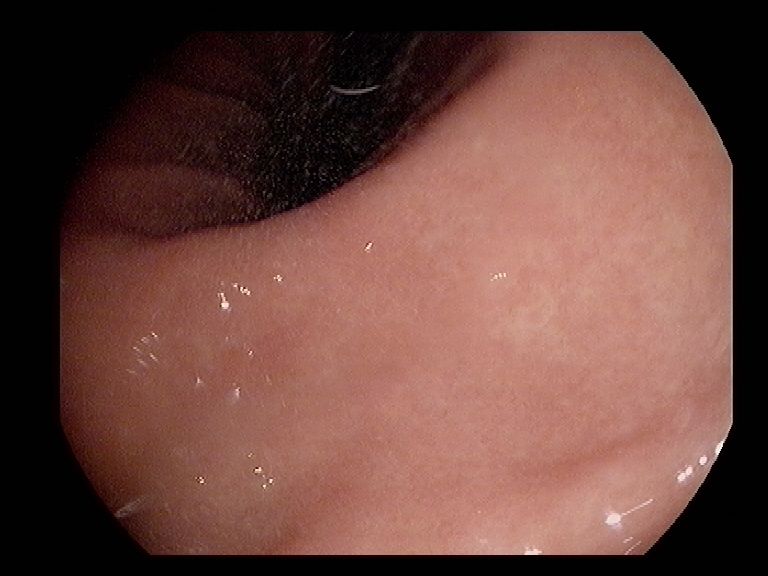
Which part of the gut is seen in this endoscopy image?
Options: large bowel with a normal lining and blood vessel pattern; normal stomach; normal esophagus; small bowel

normal stomach